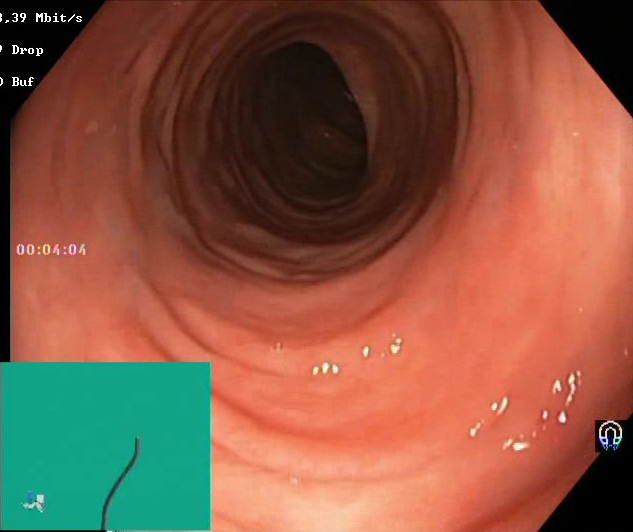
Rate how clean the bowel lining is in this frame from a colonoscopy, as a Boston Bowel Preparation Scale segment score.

Boston Bowel Preparation Scale score 2–3 (adequate preparation)